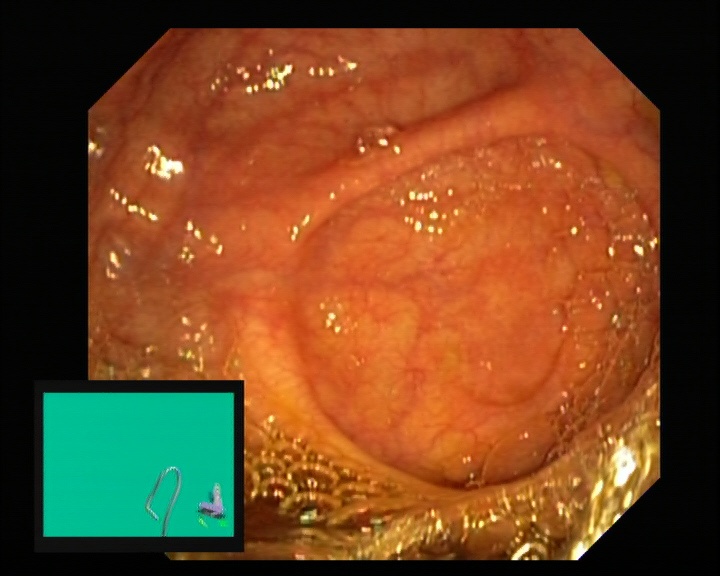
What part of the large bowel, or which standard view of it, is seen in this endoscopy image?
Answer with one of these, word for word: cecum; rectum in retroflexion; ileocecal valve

cecum